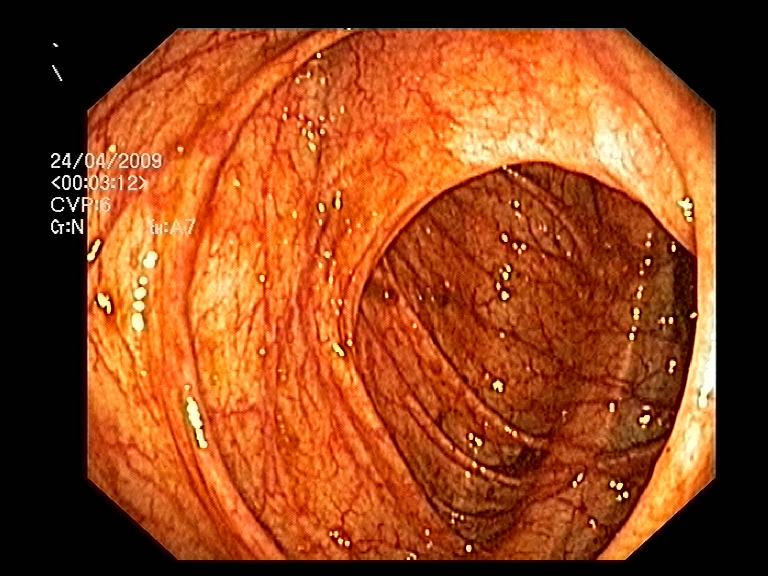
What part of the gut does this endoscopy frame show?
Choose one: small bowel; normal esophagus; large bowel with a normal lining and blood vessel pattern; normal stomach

large bowel with a normal lining and blood vessel pattern